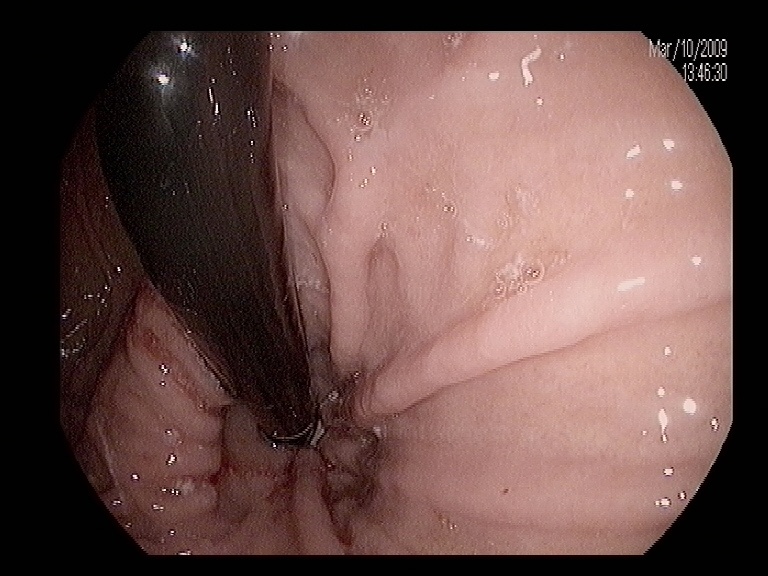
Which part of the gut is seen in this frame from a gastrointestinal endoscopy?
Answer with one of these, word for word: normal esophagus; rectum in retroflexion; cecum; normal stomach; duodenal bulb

normal stomach